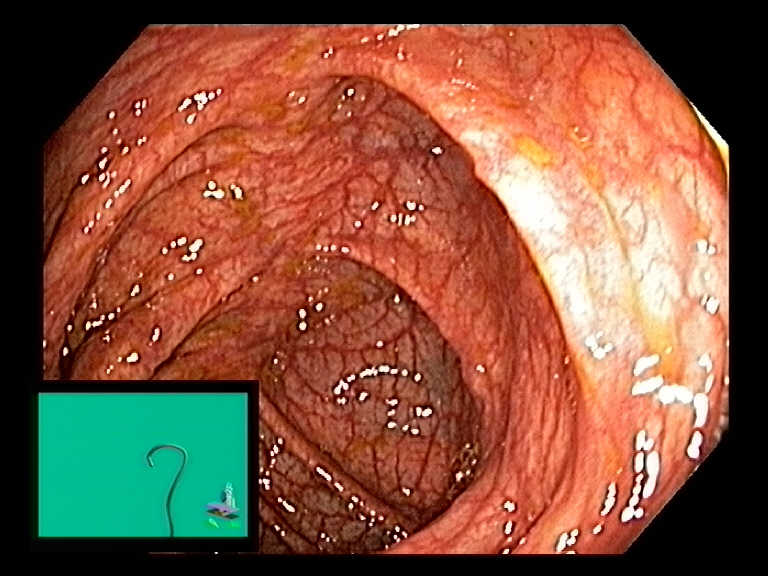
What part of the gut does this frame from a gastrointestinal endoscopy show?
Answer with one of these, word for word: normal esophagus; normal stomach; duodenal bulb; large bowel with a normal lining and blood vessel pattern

large bowel with a normal lining and blood vessel pattern